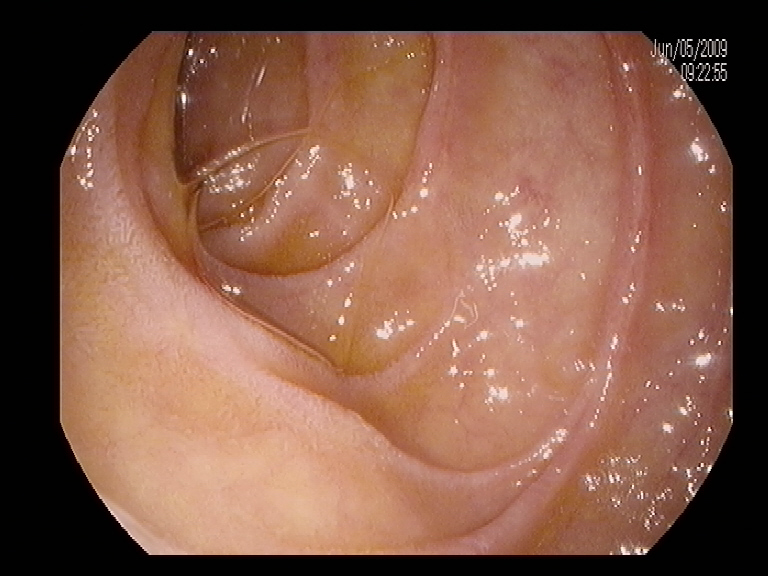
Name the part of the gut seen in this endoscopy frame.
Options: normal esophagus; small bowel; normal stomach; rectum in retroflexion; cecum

small bowel